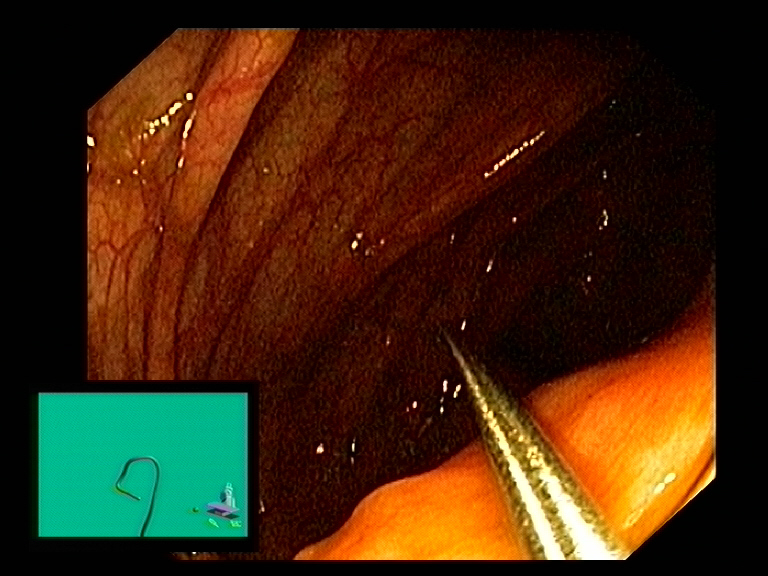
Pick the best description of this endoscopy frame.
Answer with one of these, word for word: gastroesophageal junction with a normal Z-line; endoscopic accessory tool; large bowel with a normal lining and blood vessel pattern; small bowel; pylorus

endoscopic accessory tool